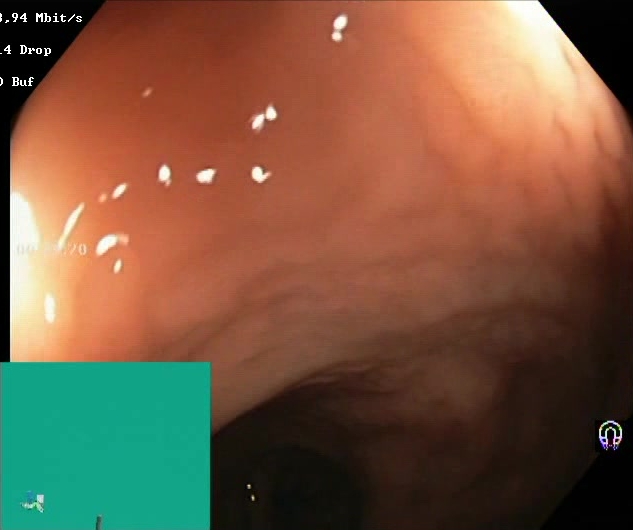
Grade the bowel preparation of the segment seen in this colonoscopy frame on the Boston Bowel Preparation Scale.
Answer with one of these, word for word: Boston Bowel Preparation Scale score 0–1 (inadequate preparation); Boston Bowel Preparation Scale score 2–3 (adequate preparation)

Boston Bowel Preparation Scale score 2–3 (adequate preparation)